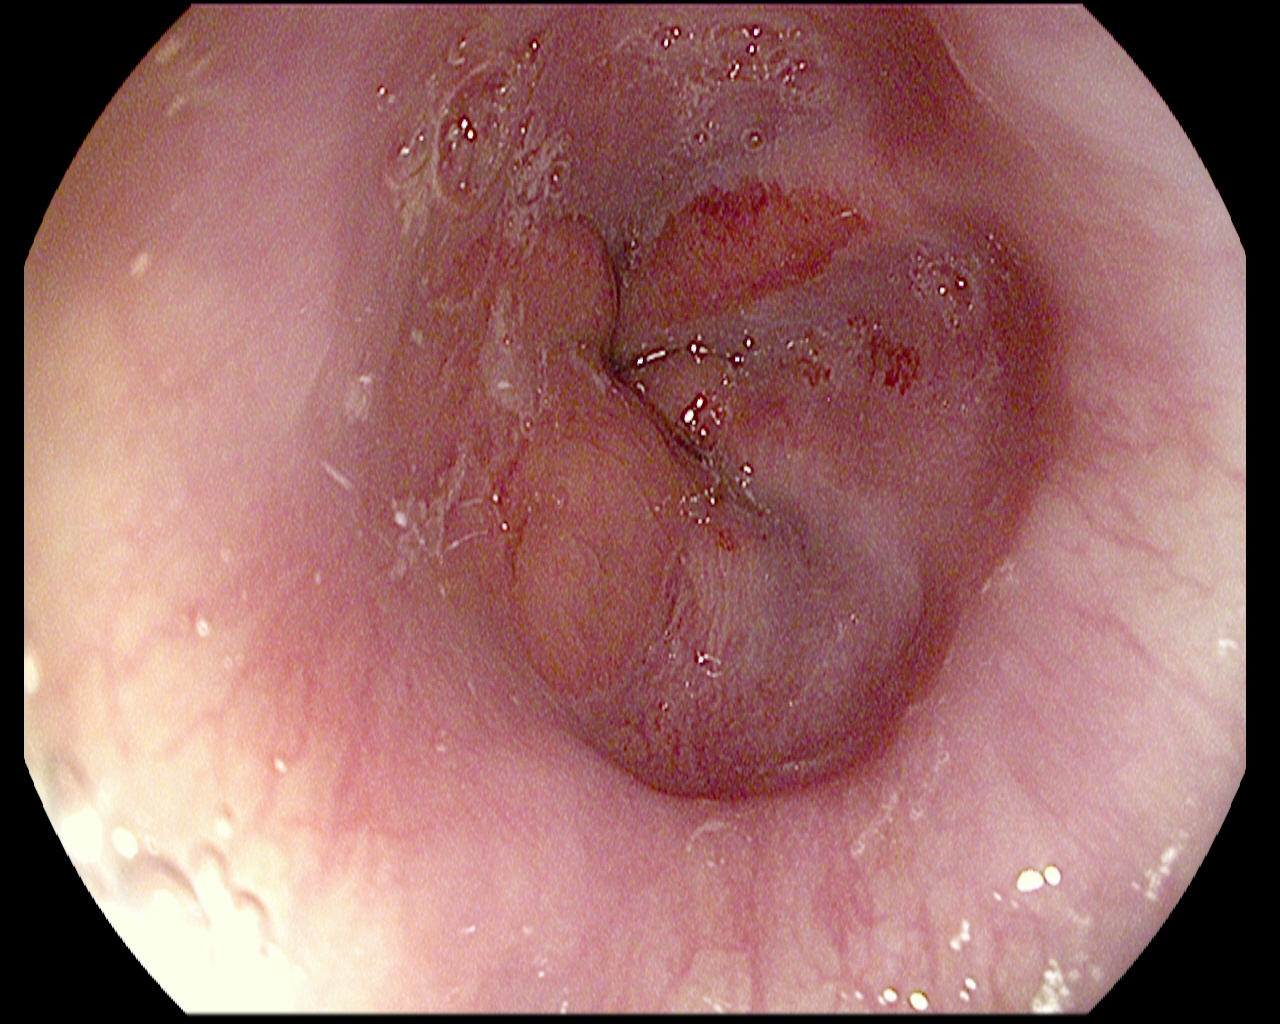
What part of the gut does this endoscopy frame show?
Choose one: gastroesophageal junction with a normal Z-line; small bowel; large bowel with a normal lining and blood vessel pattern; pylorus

gastroesophageal junction with a normal Z-line